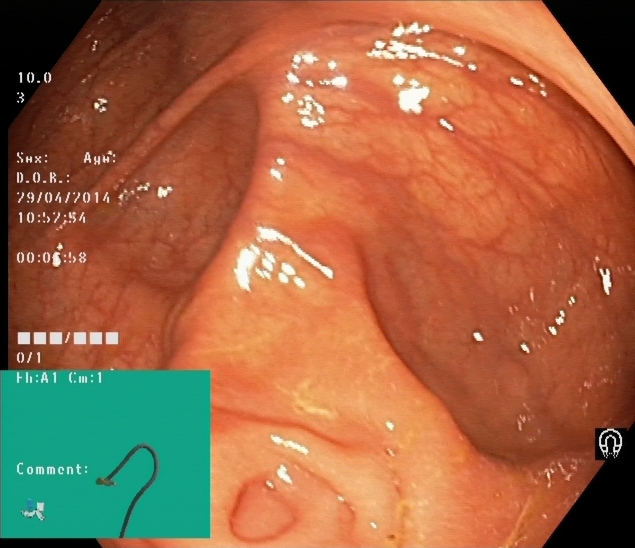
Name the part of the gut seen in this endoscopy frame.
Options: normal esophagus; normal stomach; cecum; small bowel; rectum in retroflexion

cecum